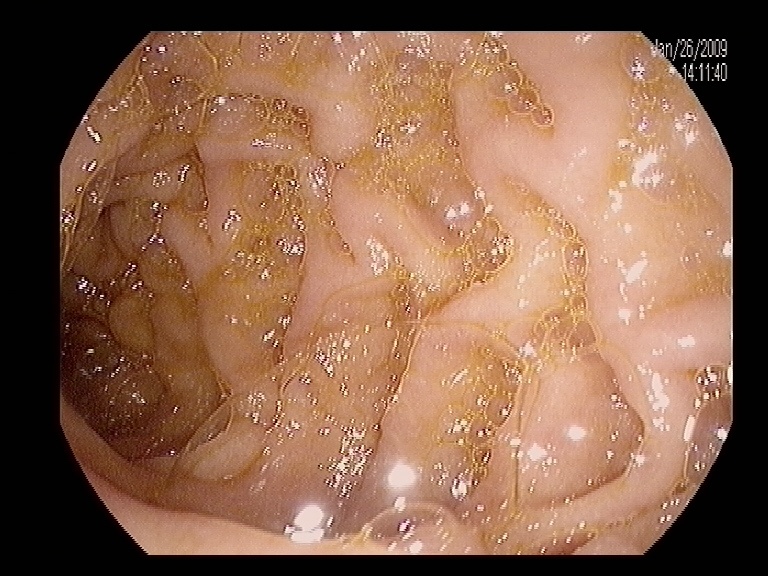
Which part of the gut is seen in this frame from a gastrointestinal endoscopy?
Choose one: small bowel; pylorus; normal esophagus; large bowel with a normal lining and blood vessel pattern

small bowel